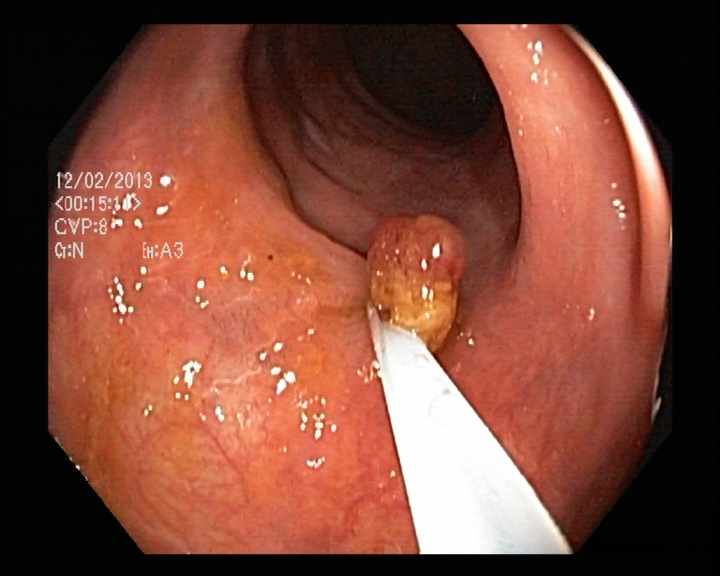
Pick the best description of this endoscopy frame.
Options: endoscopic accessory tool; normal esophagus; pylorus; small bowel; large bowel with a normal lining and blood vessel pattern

endoscopic accessory tool